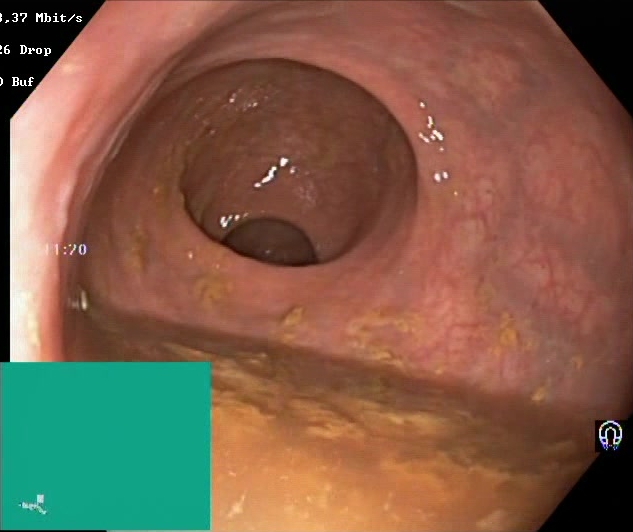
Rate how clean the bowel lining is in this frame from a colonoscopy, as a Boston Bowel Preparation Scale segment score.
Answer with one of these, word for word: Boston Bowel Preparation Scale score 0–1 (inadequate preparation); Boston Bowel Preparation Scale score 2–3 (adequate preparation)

Boston Bowel Preparation Scale score 0–1 (inadequate preparation)